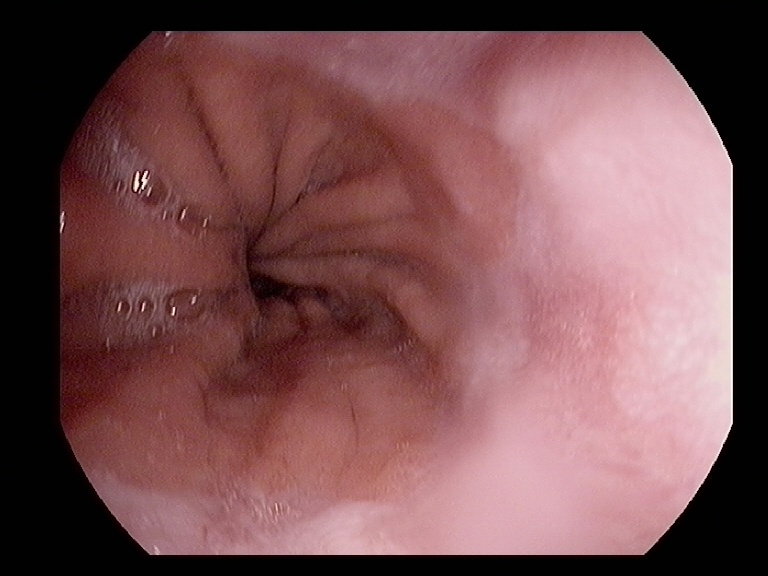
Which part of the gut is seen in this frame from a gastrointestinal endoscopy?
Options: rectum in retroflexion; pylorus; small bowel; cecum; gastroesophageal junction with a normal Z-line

gastroesophageal junction with a normal Z-line